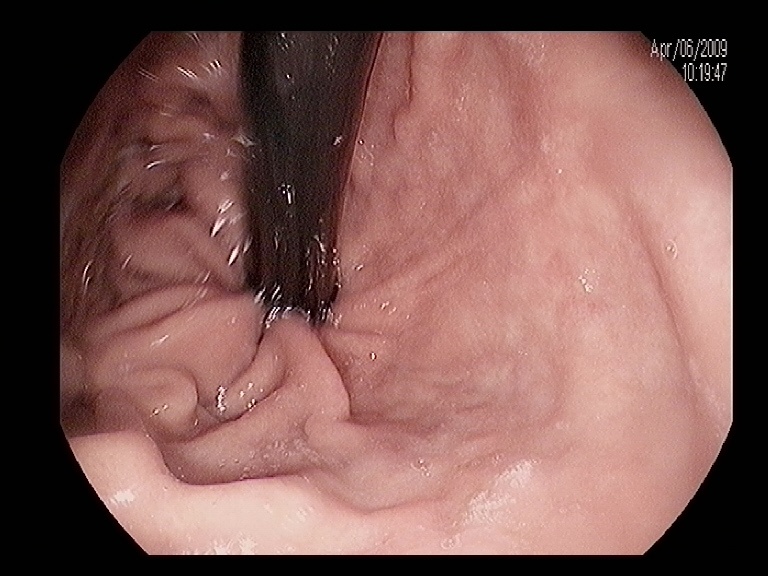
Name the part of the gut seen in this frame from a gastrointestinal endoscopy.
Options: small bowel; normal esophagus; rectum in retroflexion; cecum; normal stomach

normal stomach